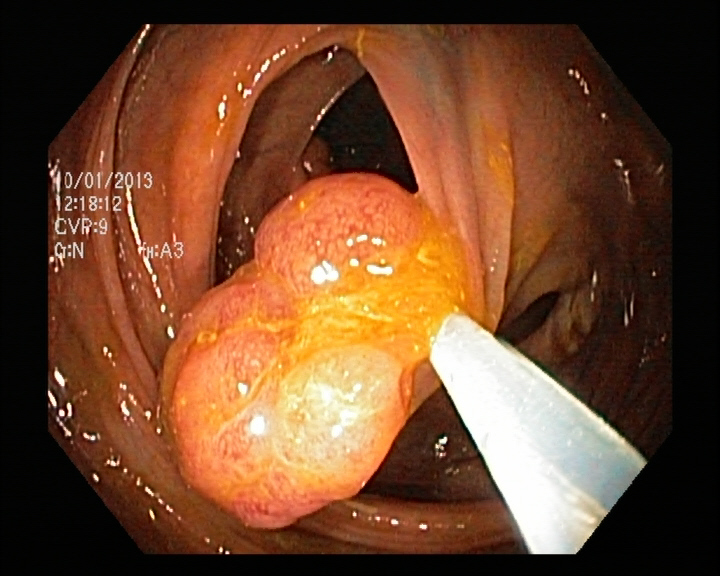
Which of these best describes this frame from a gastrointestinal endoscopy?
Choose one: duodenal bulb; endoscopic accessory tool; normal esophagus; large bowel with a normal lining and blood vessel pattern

endoscopic accessory tool